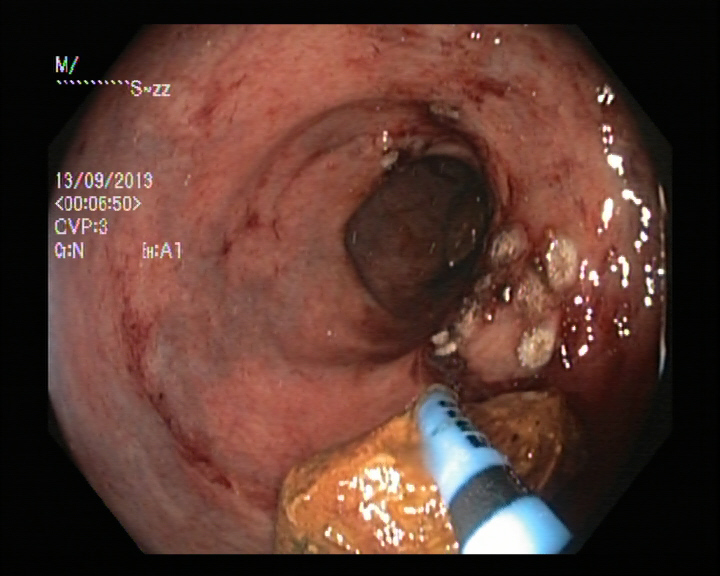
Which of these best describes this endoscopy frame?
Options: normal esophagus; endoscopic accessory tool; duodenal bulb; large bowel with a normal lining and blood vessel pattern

endoscopic accessory tool